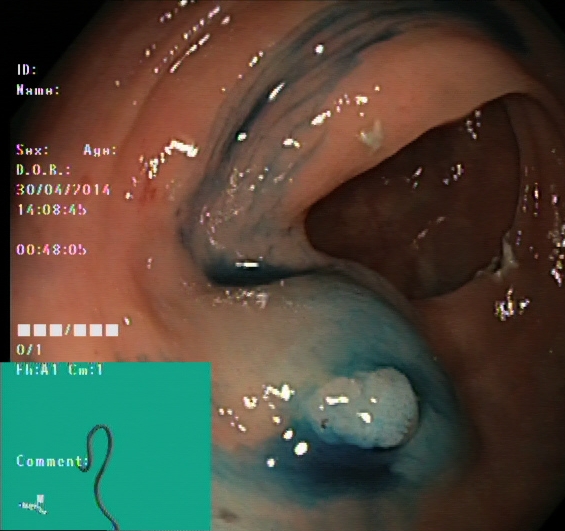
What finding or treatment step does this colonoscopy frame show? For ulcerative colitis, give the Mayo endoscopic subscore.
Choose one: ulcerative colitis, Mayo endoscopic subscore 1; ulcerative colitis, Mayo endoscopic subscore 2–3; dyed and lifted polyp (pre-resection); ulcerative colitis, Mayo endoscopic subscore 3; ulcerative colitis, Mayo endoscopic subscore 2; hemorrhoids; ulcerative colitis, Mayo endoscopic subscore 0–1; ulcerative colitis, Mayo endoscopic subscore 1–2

dyed and lifted polyp (pre-resection)